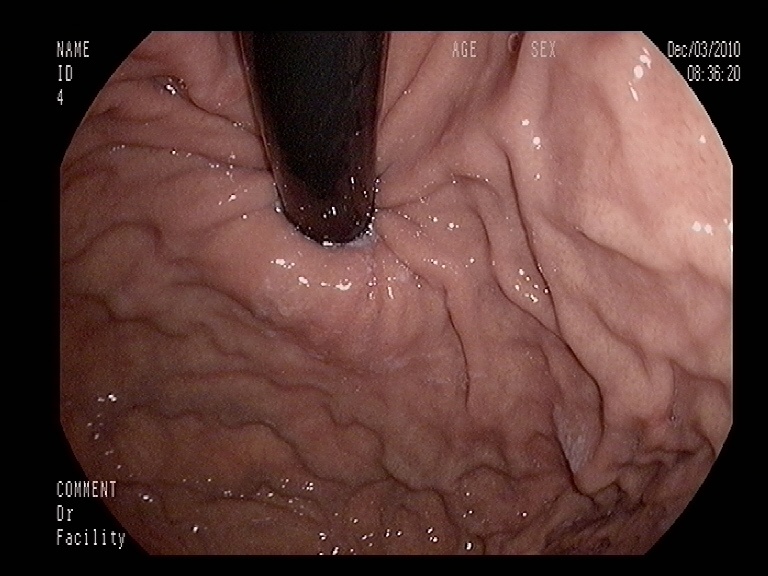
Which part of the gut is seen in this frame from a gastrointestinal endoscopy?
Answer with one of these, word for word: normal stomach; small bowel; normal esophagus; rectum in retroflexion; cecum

normal stomach